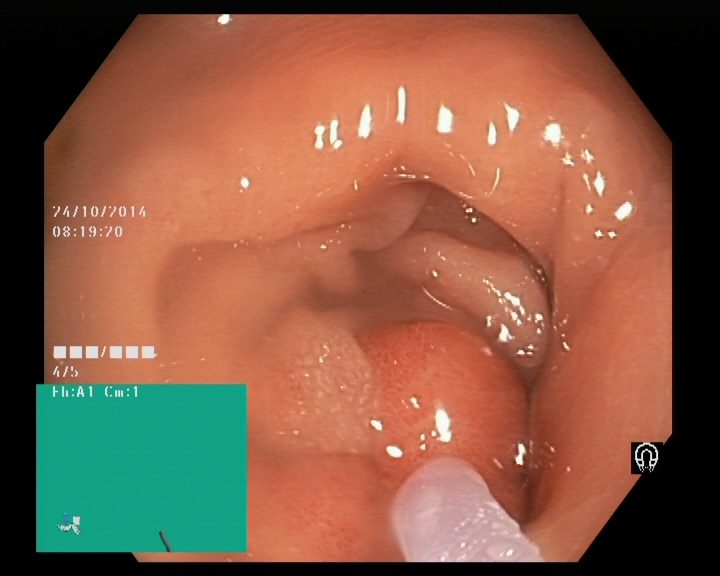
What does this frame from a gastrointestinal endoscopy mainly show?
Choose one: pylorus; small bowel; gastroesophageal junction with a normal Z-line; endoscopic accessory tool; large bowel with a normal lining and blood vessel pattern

endoscopic accessory tool